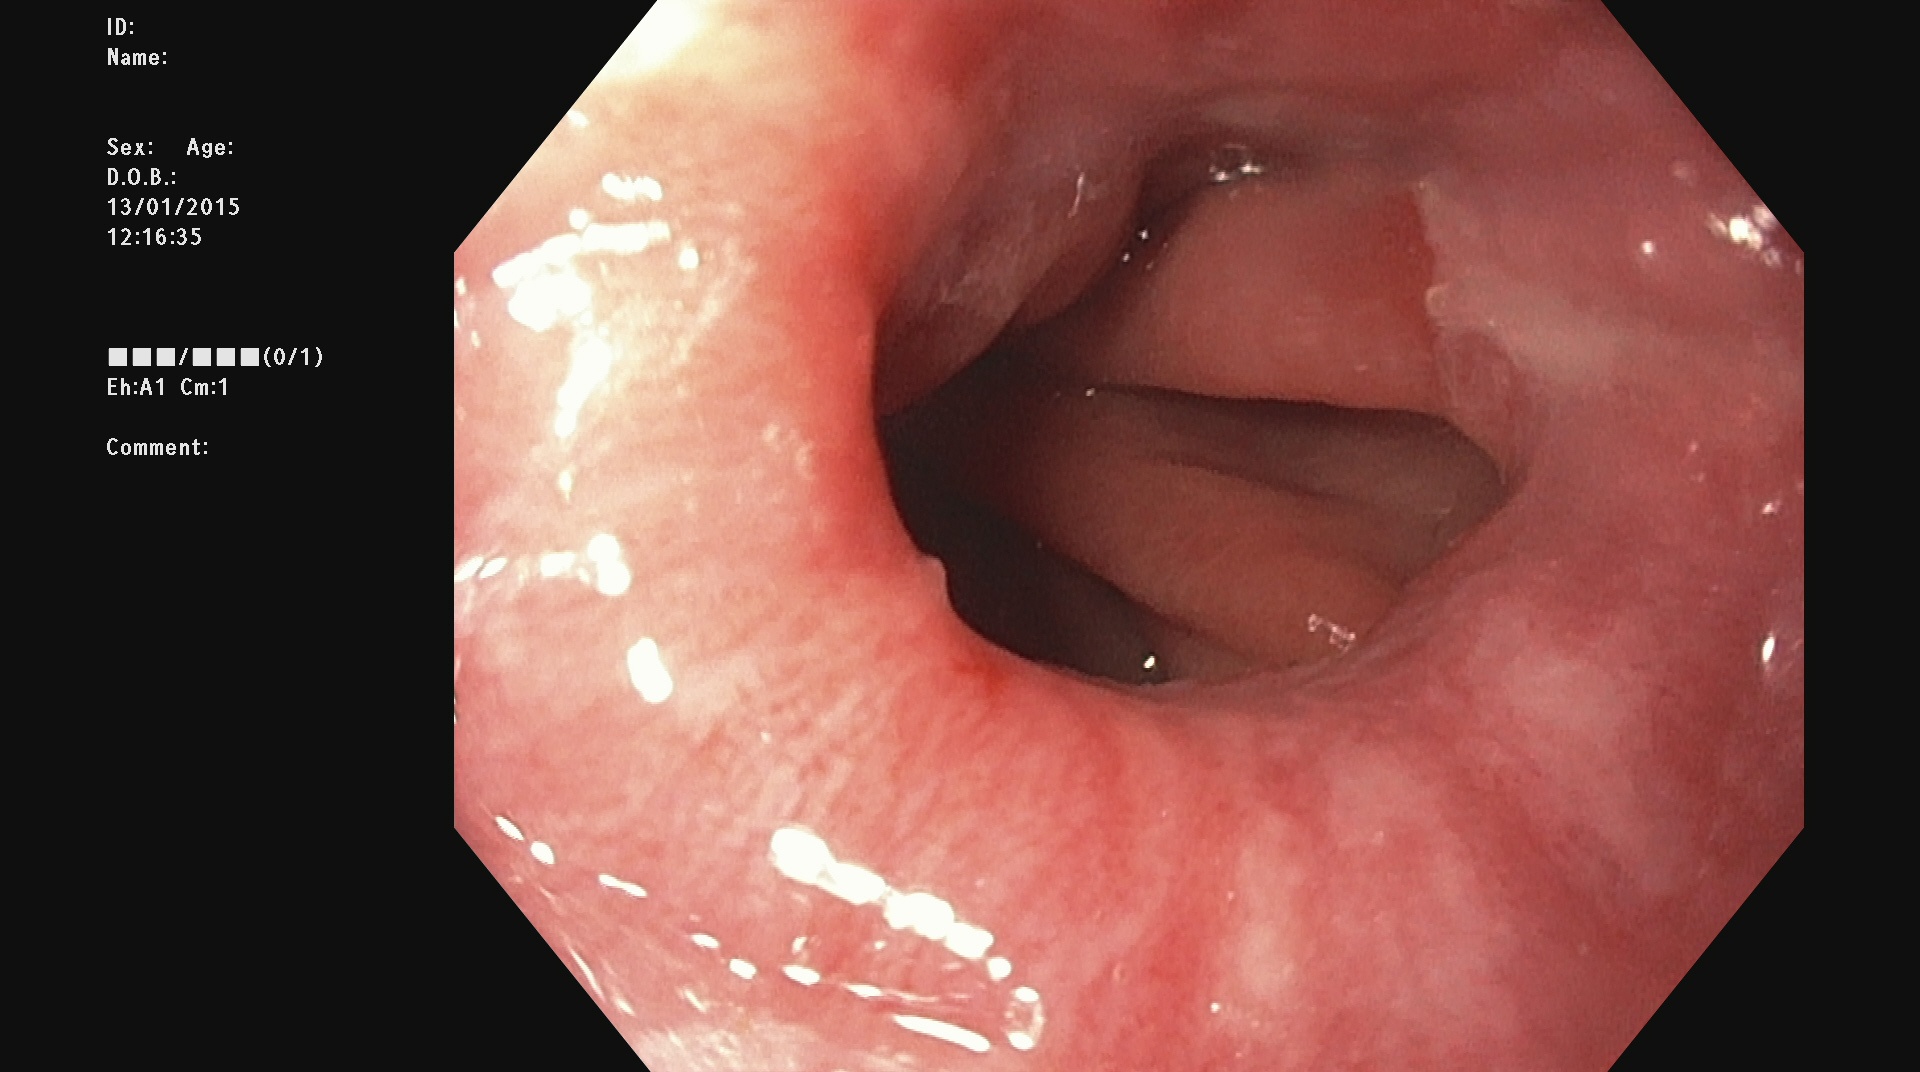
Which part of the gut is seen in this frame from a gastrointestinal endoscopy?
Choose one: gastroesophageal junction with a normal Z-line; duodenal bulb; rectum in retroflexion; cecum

gastroesophageal junction with a normal Z-line